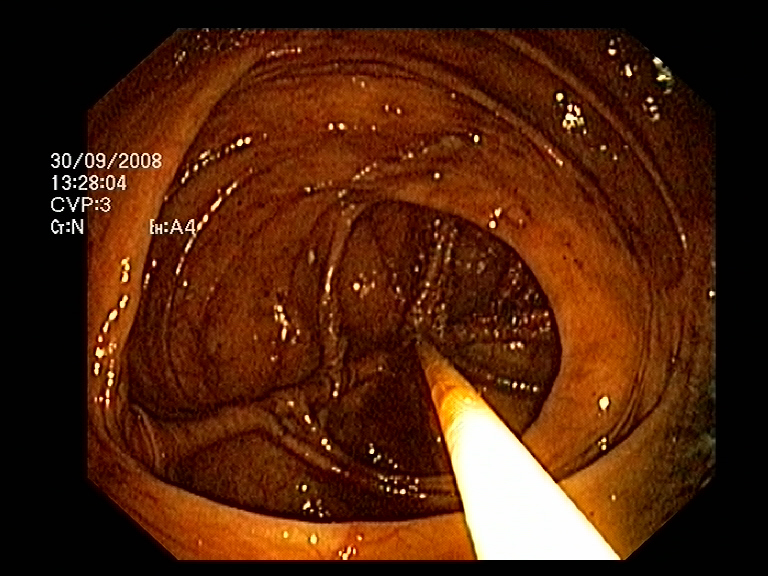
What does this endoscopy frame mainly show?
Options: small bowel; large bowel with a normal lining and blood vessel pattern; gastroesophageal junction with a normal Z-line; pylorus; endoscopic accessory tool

endoscopic accessory tool